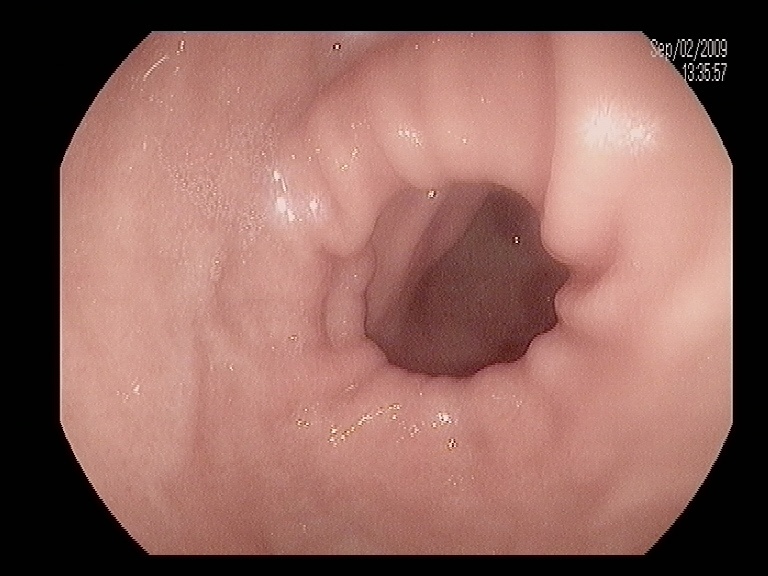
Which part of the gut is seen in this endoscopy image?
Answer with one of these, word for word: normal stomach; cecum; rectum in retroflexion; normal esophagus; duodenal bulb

normal stomach